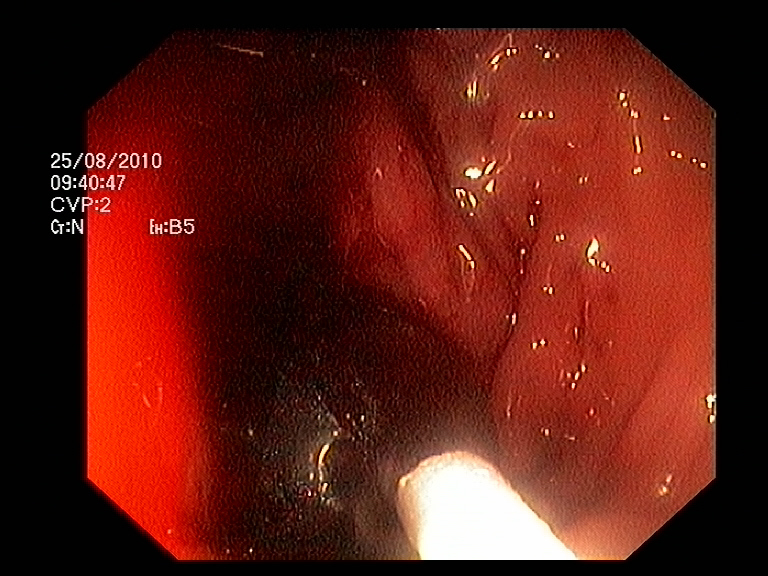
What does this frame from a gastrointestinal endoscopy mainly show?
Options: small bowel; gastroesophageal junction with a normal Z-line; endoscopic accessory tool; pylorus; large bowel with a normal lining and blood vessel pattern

endoscopic accessory tool